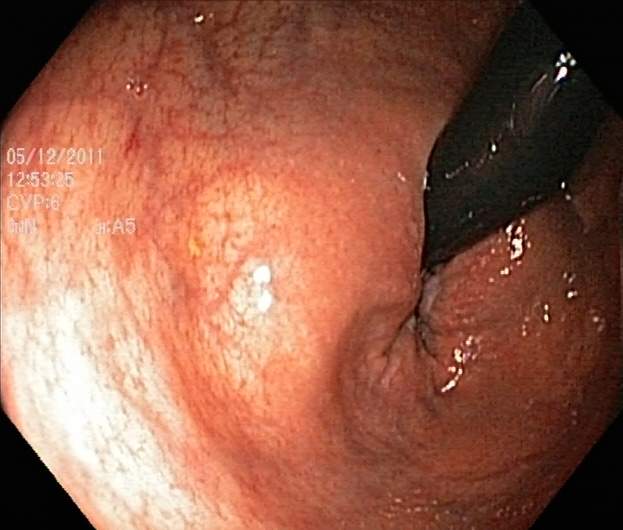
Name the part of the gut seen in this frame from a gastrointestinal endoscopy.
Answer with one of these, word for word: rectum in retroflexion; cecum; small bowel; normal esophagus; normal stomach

rectum in retroflexion